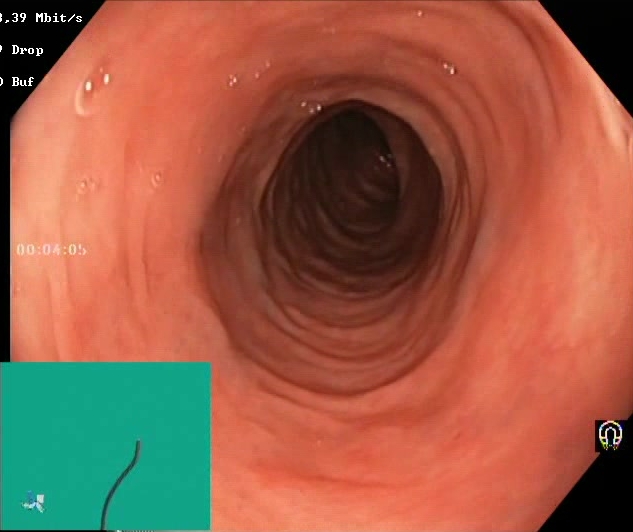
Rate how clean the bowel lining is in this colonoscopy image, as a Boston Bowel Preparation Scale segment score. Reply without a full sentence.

Boston Bowel Preparation Scale score 2–3 (adequate preparation)